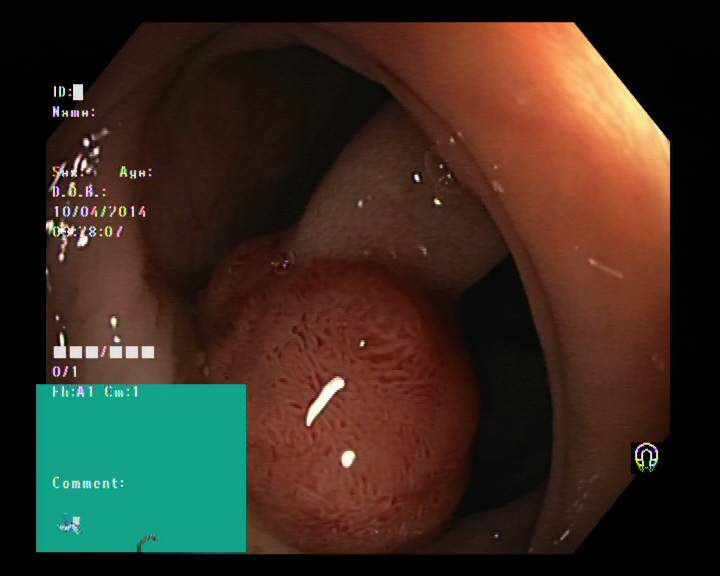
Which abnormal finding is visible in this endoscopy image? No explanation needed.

colon polyp